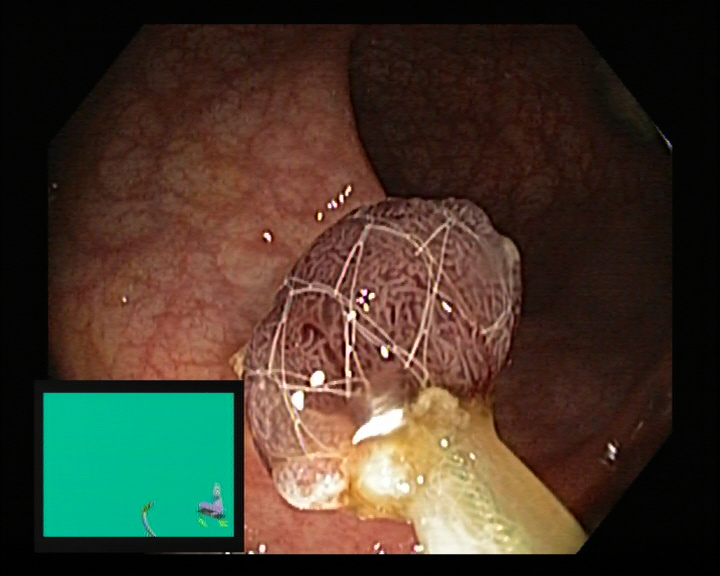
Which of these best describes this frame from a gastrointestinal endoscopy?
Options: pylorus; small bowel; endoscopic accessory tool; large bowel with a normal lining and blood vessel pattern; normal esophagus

endoscopic accessory tool